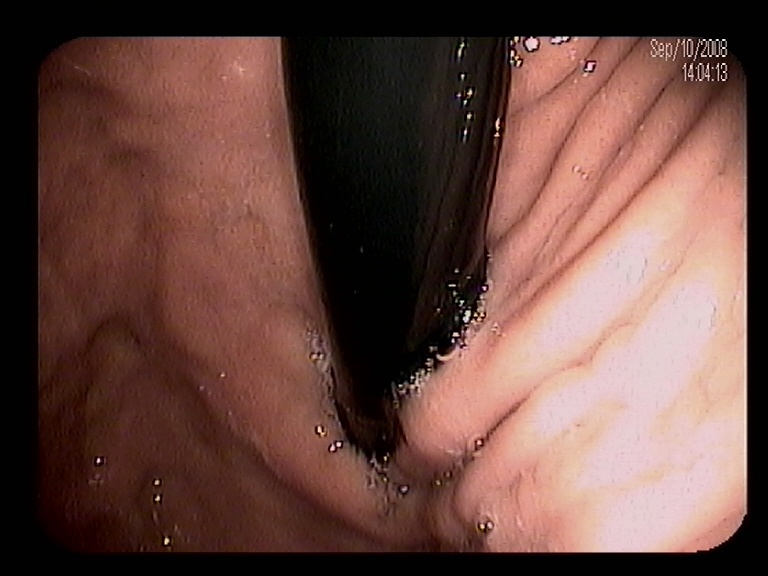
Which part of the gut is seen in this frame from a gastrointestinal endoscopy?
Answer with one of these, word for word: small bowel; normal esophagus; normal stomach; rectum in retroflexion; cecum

normal stomach